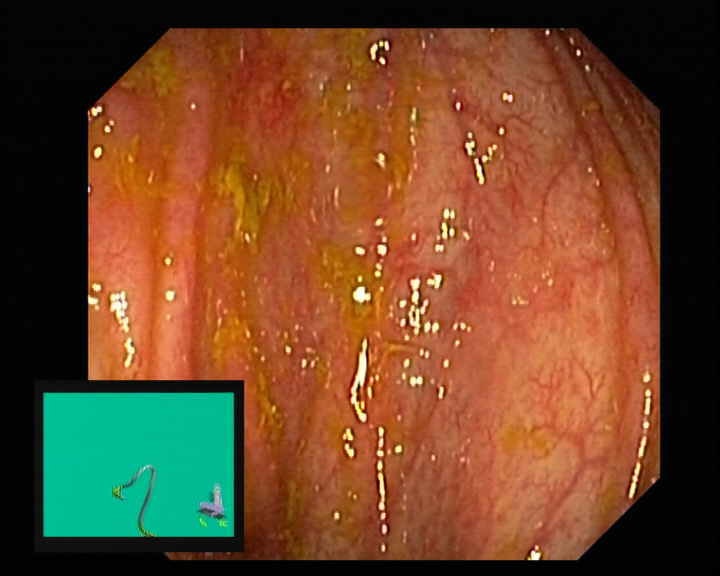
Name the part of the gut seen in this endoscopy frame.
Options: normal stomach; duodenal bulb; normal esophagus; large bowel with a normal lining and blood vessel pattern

large bowel with a normal lining and blood vessel pattern